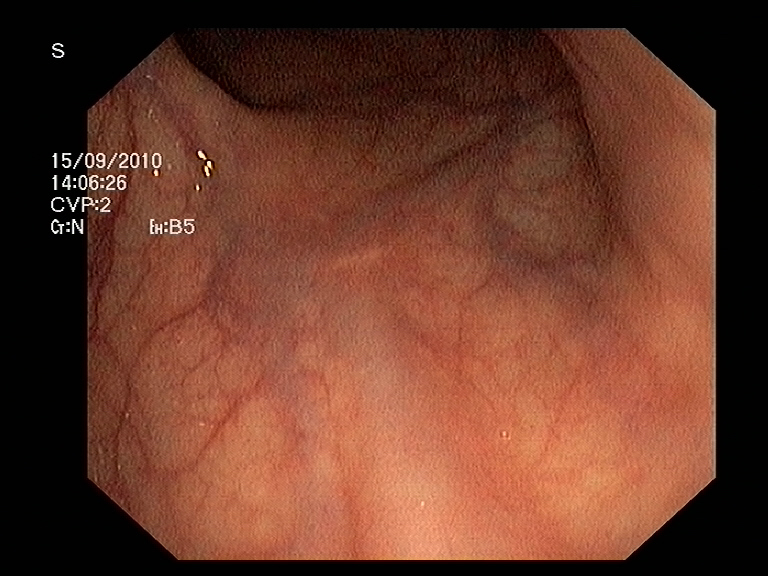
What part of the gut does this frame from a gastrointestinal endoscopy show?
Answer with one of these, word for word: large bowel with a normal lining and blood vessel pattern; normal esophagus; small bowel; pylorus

large bowel with a normal lining and blood vessel pattern